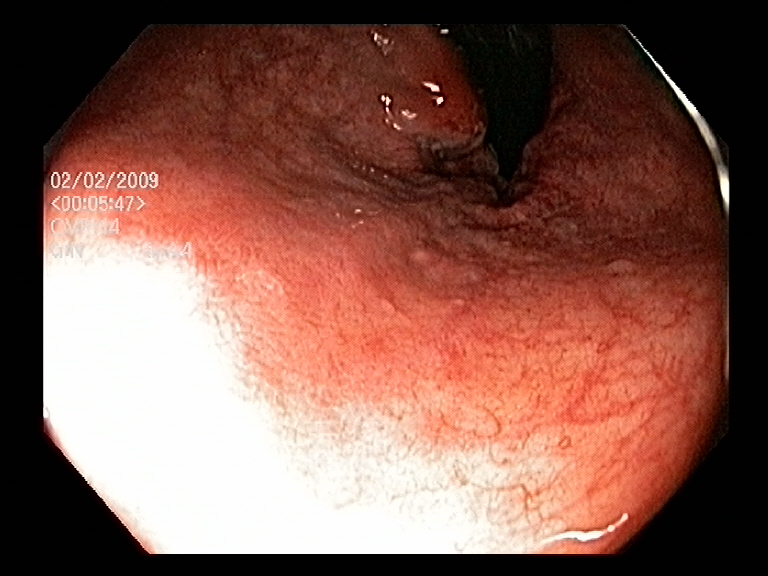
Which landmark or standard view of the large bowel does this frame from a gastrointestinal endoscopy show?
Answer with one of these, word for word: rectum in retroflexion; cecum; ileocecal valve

rectum in retroflexion